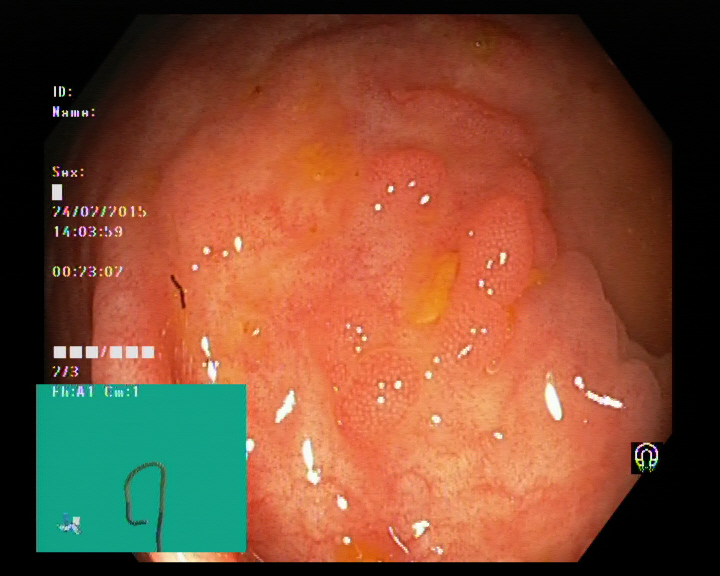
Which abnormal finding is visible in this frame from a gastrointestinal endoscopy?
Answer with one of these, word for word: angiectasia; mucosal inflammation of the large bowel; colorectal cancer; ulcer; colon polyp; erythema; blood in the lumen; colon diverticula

colon polyp